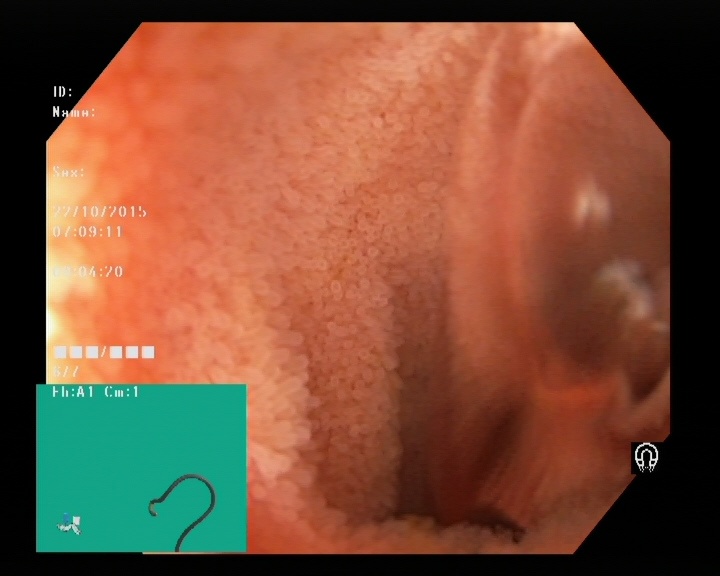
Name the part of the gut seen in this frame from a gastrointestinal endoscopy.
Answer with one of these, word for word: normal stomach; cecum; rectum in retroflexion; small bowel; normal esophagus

small bowel